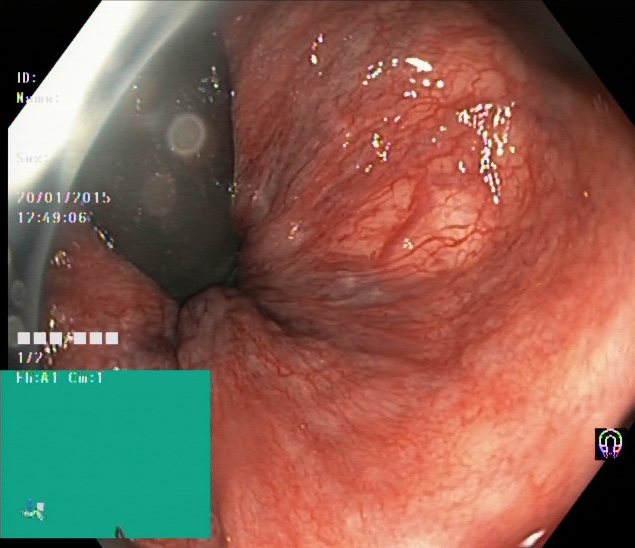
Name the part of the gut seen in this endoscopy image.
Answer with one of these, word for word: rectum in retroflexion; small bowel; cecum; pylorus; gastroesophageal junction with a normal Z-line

rectum in retroflexion